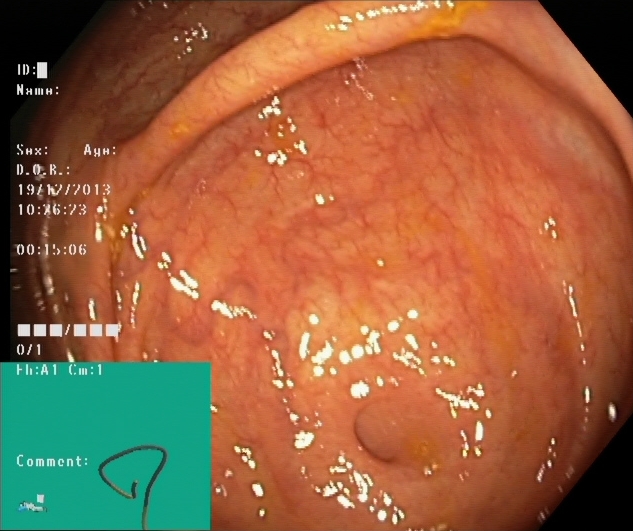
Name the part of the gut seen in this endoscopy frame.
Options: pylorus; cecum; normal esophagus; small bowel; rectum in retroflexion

cecum